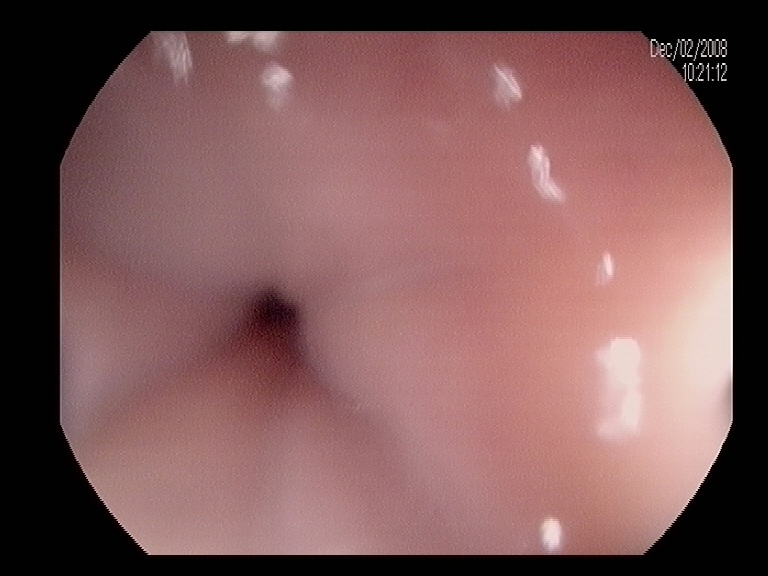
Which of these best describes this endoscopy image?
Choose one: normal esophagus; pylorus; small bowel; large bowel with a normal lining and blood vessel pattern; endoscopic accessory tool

normal esophagus